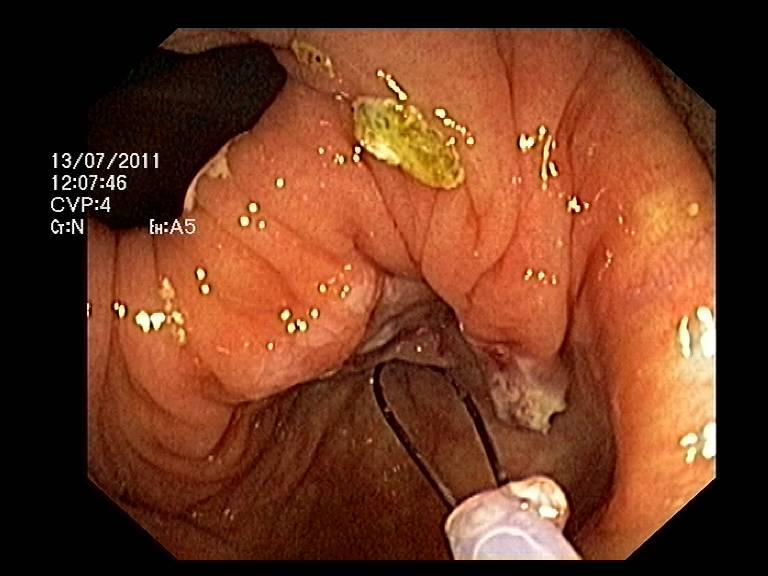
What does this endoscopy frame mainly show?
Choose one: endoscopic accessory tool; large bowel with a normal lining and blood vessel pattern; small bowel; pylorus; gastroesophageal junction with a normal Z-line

endoscopic accessory tool